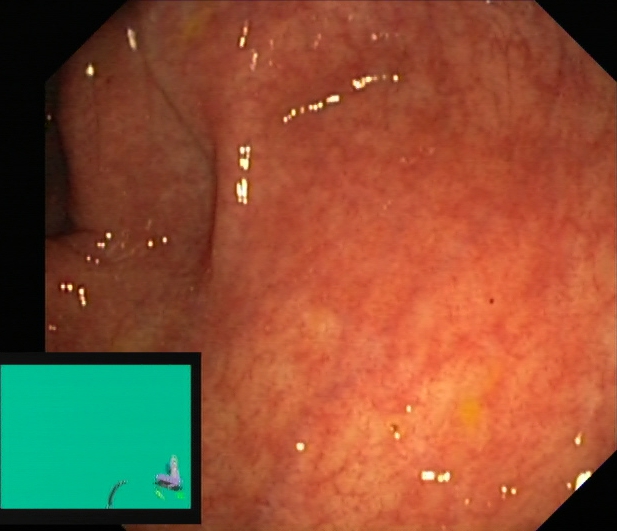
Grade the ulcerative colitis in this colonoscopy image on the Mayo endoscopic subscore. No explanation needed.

ulcerative colitis, Mayo endoscopic subscore 1